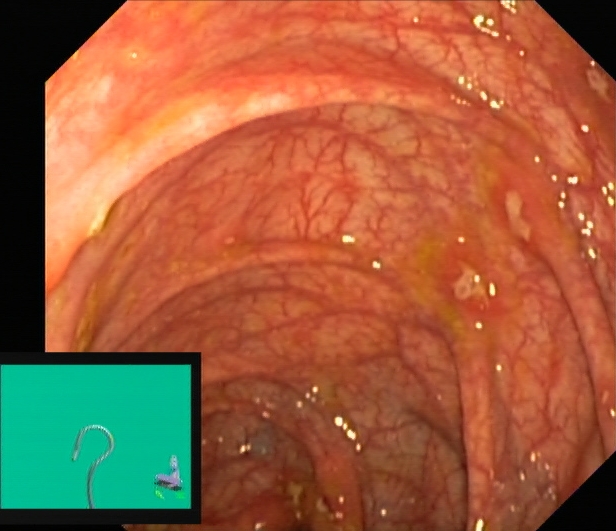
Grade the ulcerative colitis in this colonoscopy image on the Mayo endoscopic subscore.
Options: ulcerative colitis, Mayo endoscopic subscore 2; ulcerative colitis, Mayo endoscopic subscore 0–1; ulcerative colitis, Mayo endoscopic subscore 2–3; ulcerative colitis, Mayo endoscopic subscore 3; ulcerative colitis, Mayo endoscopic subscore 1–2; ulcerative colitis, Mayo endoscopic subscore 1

ulcerative colitis, Mayo endoscopic subscore 1